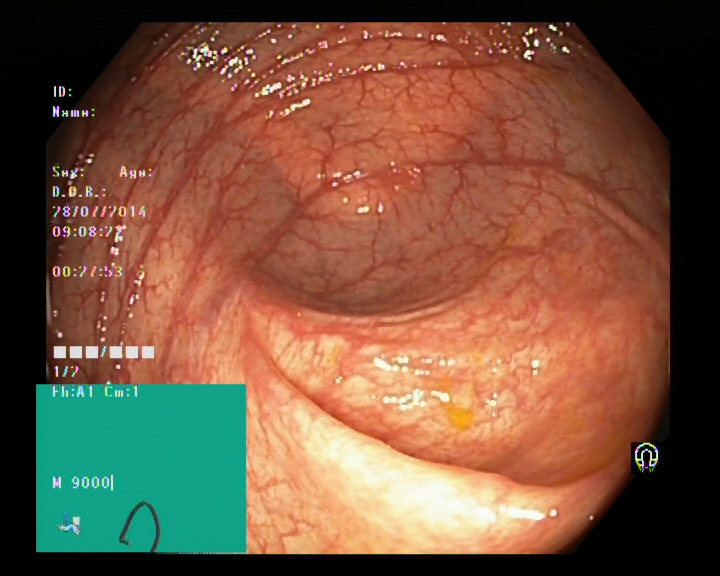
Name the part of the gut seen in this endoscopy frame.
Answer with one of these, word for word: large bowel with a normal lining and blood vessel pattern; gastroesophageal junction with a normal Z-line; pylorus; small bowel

large bowel with a normal lining and blood vessel pattern